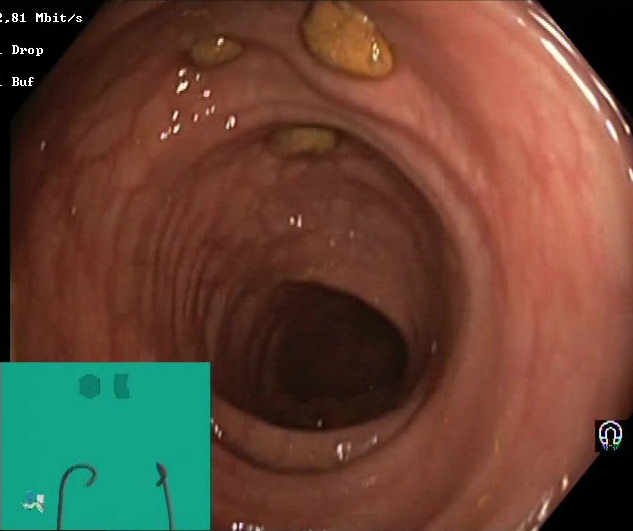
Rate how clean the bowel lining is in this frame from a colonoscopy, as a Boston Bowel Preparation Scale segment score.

Boston Bowel Preparation Scale score 2–3 (adequate preparation)